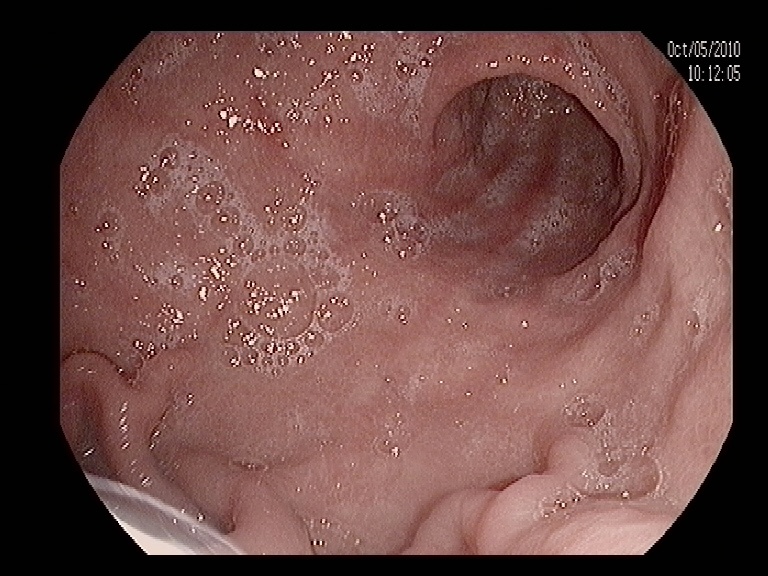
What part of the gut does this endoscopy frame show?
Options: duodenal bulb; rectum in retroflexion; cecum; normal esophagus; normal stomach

normal stomach